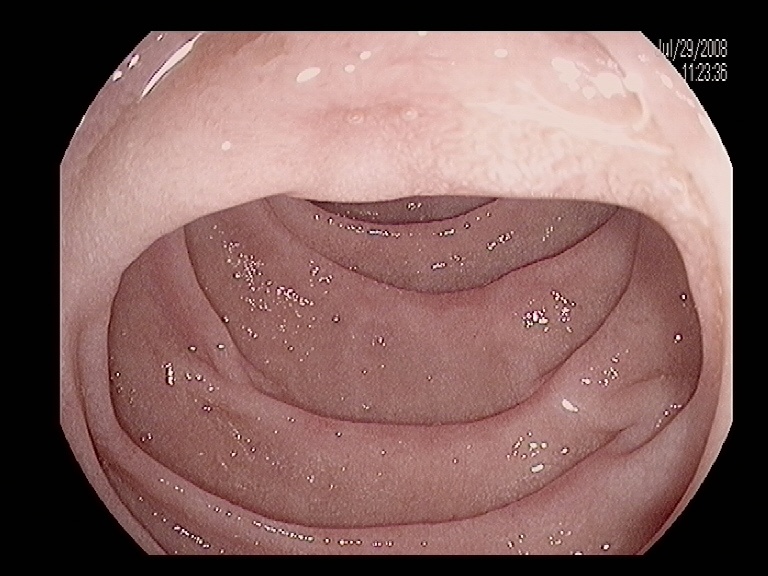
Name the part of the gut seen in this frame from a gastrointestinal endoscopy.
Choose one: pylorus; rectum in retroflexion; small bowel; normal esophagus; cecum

small bowel